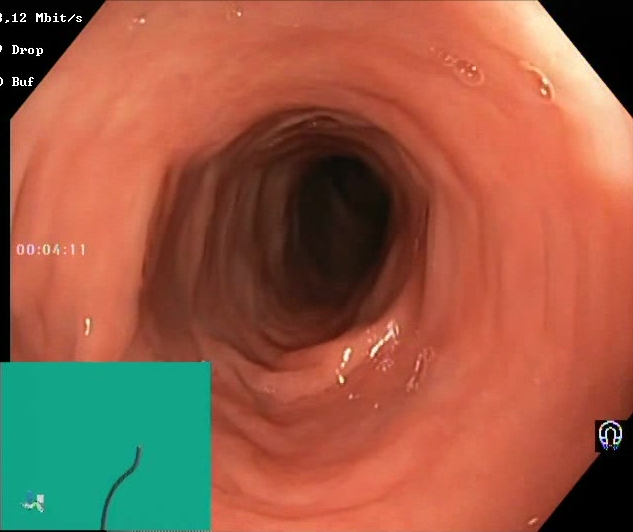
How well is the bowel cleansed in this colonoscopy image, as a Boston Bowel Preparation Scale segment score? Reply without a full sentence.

Boston Bowel Preparation Scale score 2–3 (adequate preparation)